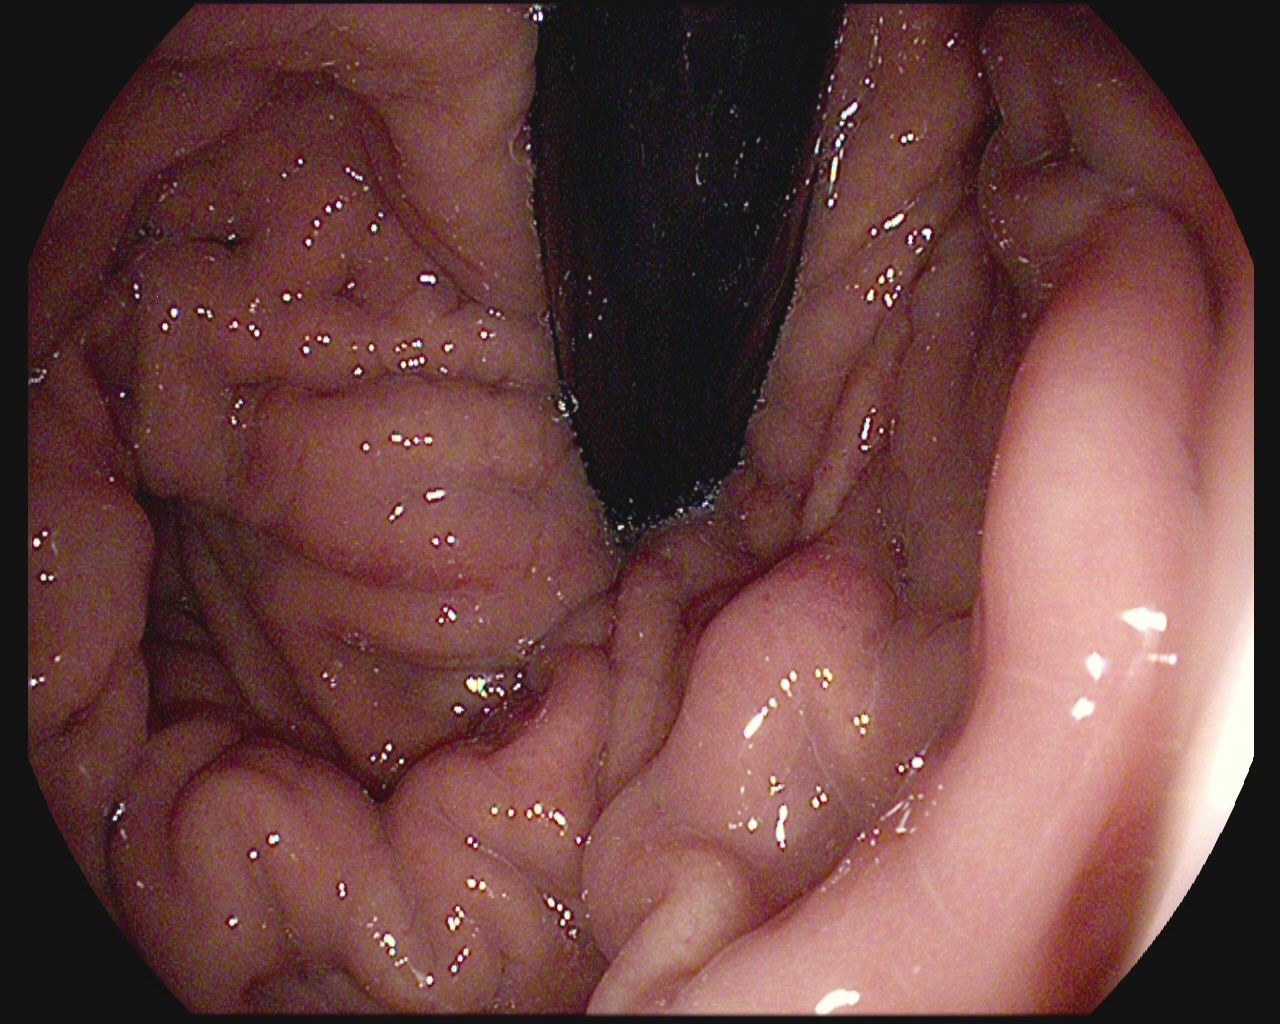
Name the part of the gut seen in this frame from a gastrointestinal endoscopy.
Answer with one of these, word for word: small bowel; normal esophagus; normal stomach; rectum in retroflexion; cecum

normal stomach